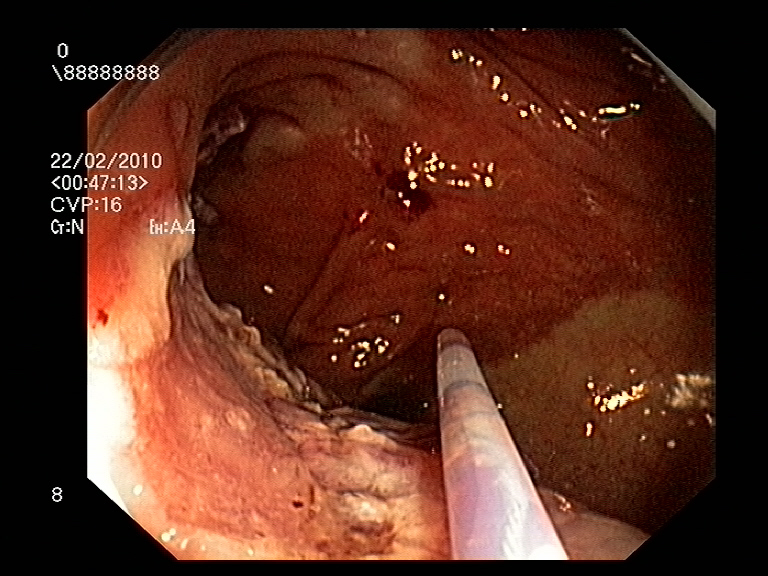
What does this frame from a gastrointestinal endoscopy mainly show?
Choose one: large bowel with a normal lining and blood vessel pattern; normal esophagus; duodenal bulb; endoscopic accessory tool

endoscopic accessory tool